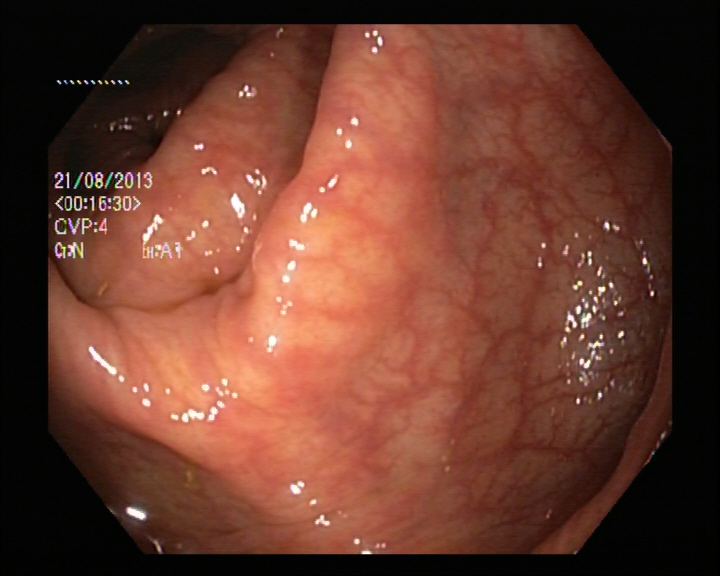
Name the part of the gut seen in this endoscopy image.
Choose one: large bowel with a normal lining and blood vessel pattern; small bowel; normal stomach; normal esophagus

large bowel with a normal lining and blood vessel pattern